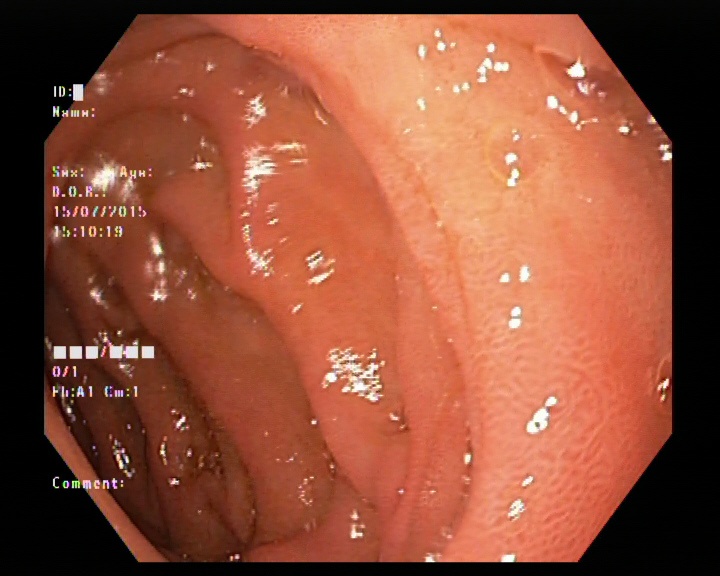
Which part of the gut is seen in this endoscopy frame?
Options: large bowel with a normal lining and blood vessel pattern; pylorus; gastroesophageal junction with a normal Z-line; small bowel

small bowel